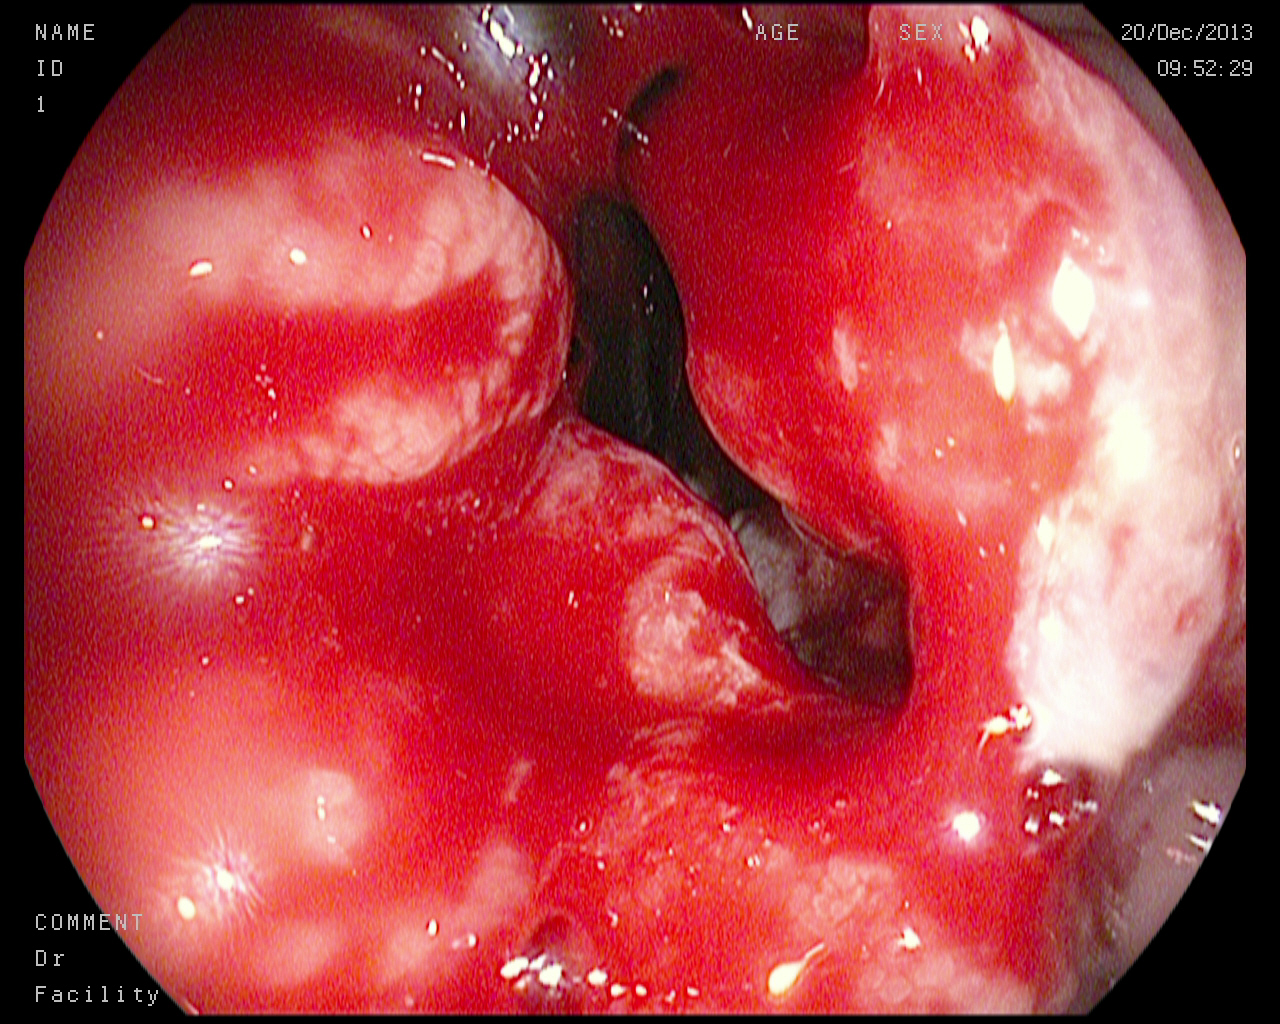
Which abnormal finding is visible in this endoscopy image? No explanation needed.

blood in the lumen